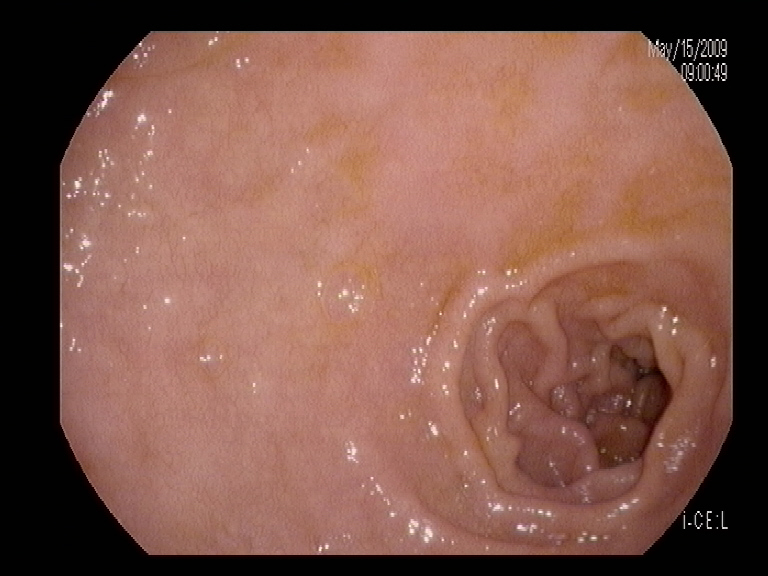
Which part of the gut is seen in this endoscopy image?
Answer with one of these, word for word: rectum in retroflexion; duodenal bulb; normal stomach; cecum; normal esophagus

duodenal bulb